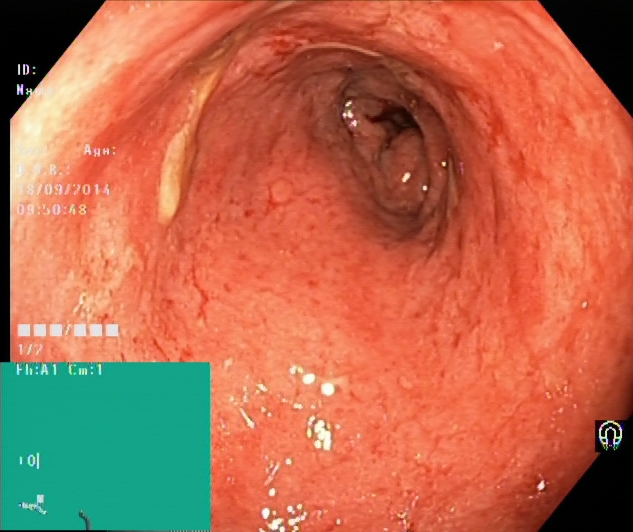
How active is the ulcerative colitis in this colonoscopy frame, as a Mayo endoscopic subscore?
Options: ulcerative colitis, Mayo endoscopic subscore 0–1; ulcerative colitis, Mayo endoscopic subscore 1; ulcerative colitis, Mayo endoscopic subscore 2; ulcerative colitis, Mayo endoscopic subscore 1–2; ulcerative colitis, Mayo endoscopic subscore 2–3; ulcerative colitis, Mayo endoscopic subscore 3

ulcerative colitis, Mayo endoscopic subscore 1